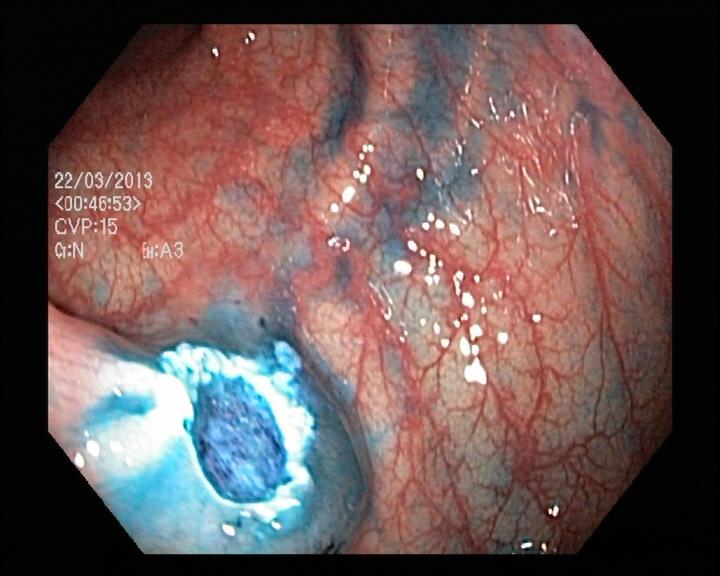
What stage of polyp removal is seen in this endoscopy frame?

dyed resection margin (post-polypectomy)